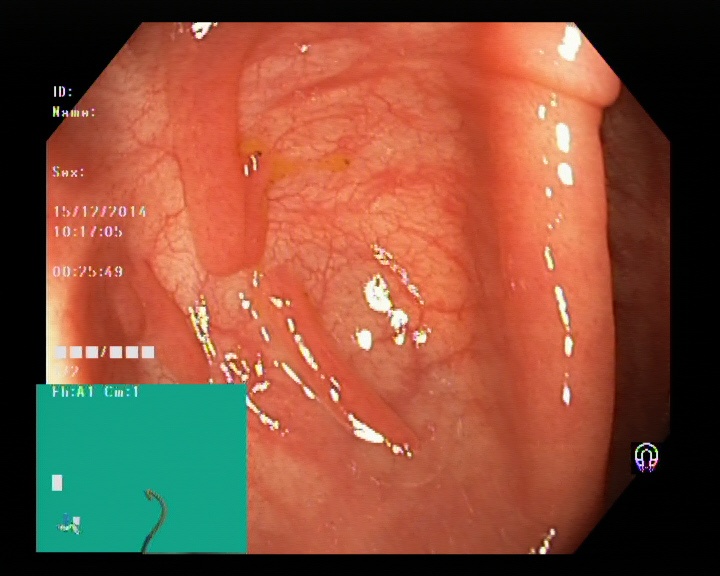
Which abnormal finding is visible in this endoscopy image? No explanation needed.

colon polyp